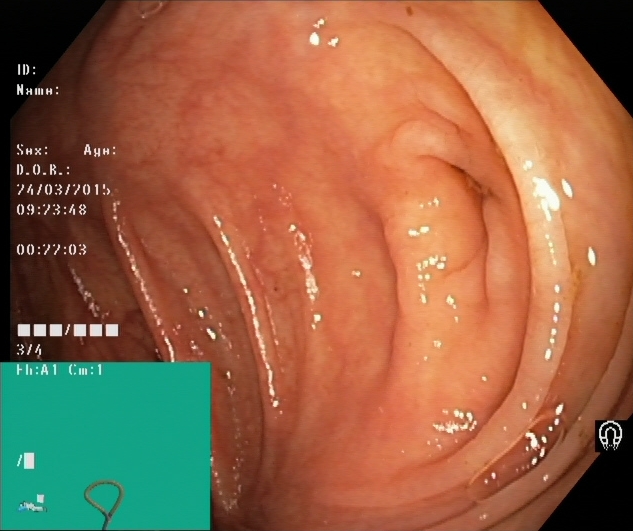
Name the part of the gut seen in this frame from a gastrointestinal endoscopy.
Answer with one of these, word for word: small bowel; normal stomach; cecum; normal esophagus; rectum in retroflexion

cecum